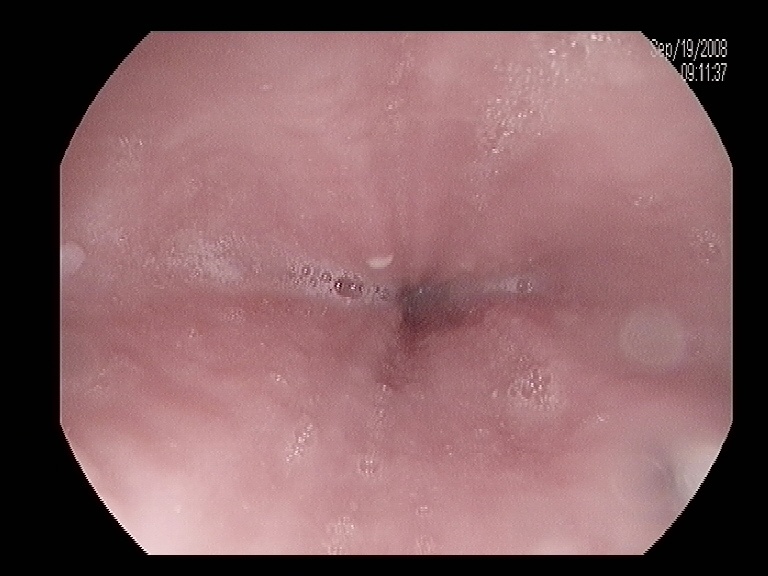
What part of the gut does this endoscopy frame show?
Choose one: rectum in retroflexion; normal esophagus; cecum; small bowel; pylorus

normal esophagus